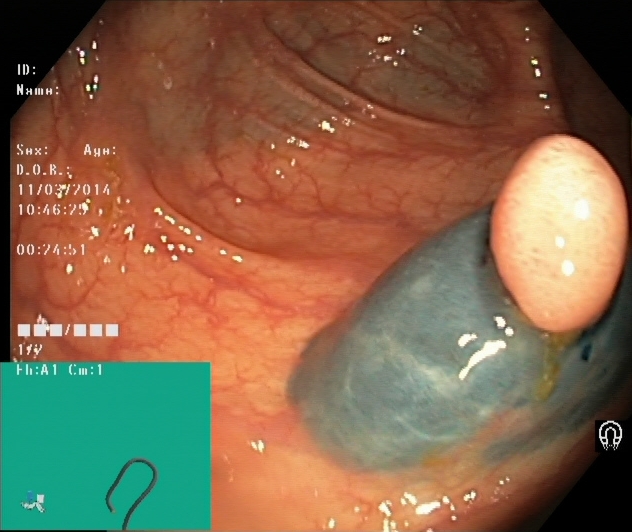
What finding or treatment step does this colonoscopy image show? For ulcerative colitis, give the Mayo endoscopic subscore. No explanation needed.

dyed and lifted polyp (pre-resection)